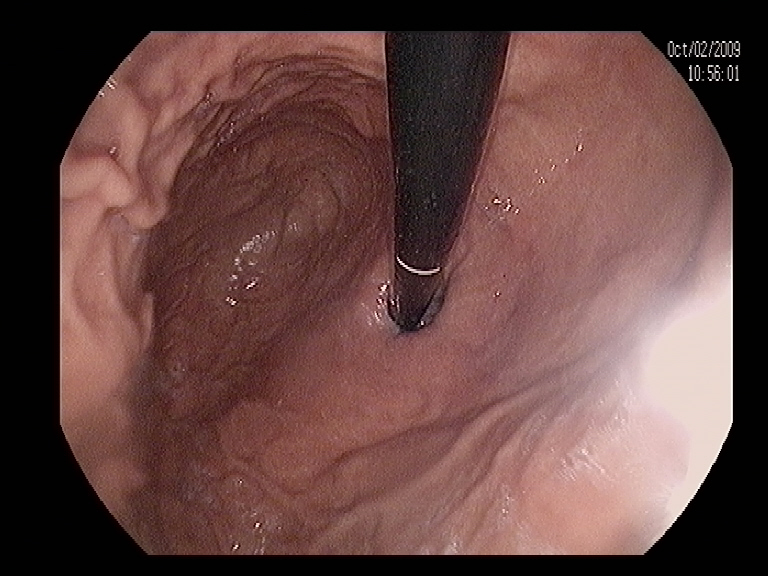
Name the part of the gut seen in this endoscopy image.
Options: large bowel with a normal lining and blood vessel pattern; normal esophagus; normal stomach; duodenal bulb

normal stomach